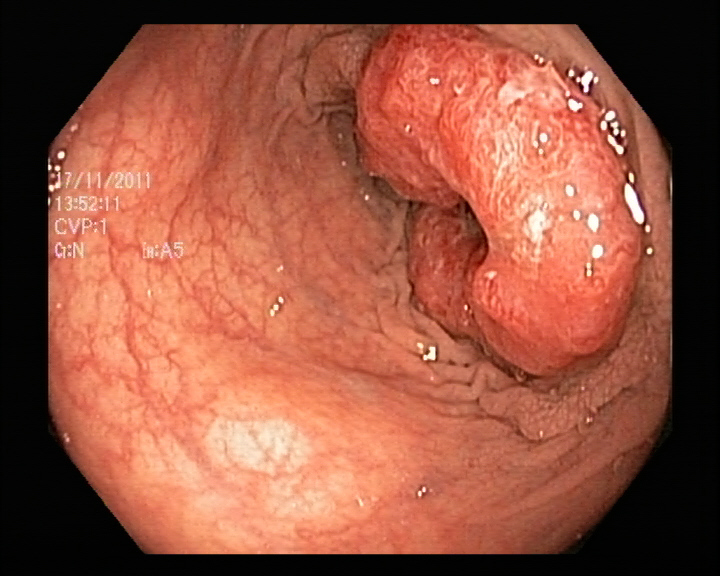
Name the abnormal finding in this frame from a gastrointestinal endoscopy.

colorectal cancer